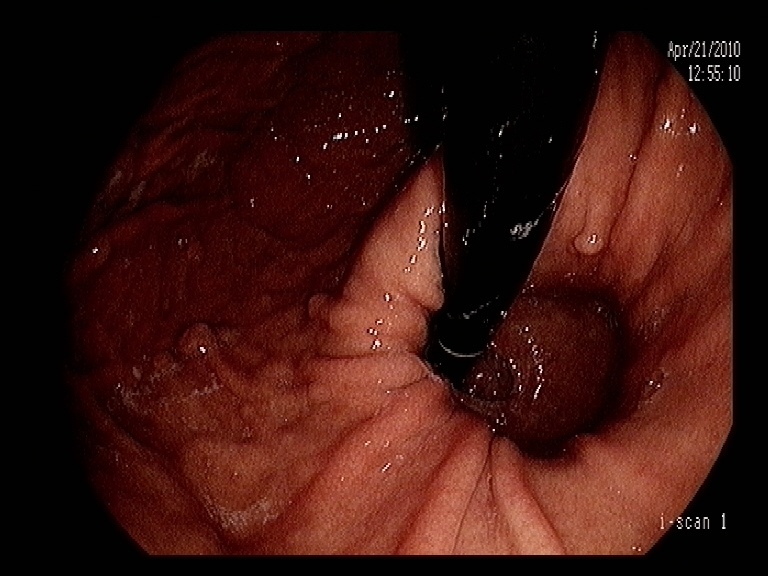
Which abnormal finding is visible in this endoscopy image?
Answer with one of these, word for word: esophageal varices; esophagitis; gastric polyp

gastric polyp